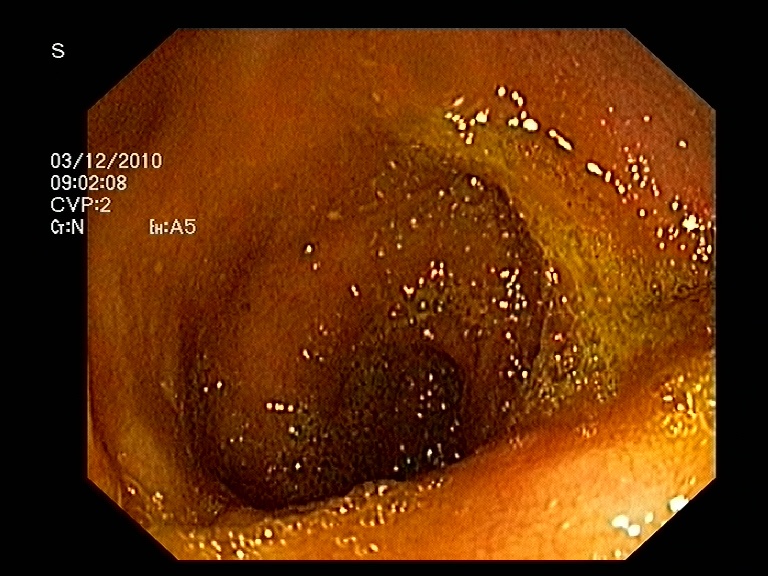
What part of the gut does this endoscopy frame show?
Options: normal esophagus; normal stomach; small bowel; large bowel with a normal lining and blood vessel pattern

small bowel